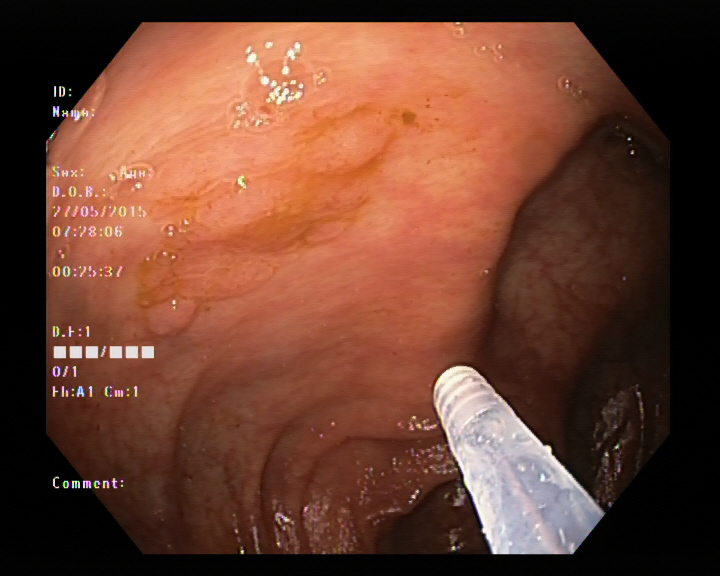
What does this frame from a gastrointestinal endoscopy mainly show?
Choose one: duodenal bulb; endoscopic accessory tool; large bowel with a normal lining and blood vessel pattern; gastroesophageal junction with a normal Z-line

endoscopic accessory tool